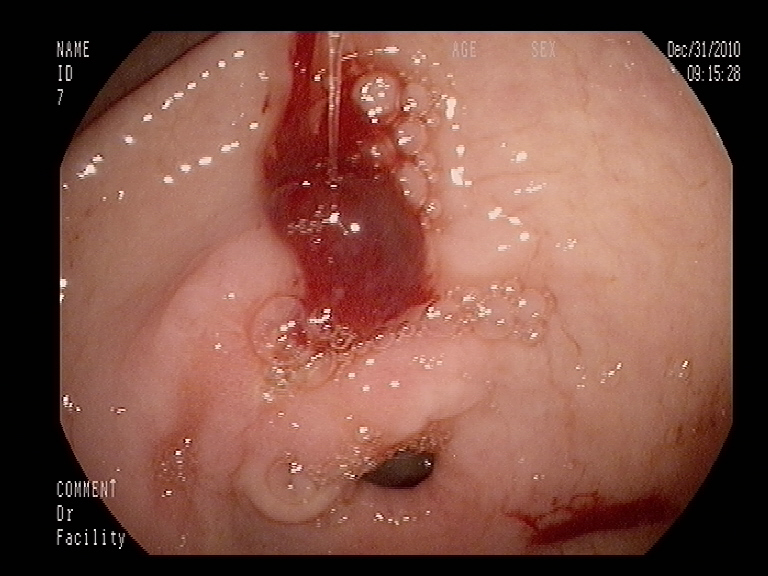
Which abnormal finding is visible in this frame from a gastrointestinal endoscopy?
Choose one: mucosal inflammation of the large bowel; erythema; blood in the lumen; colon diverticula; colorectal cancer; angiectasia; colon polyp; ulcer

blood in the lumen